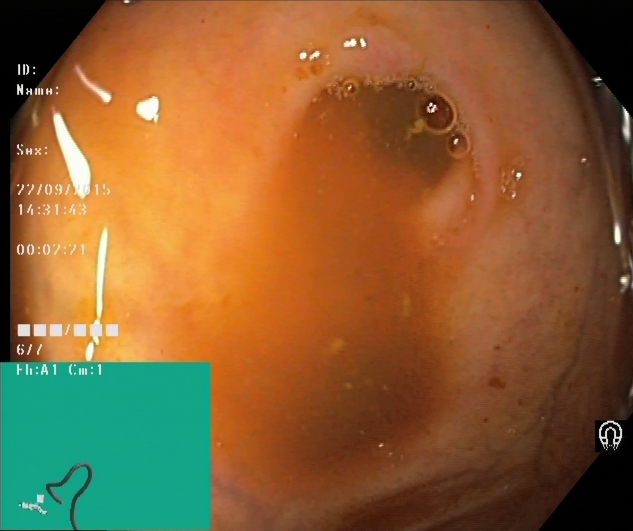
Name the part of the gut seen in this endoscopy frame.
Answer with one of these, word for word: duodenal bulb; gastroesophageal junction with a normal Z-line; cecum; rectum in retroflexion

cecum